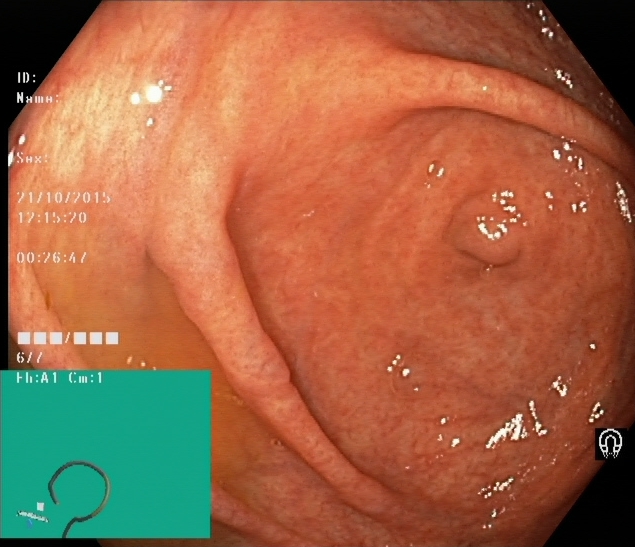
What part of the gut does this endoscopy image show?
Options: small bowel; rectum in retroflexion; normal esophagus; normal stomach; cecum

cecum